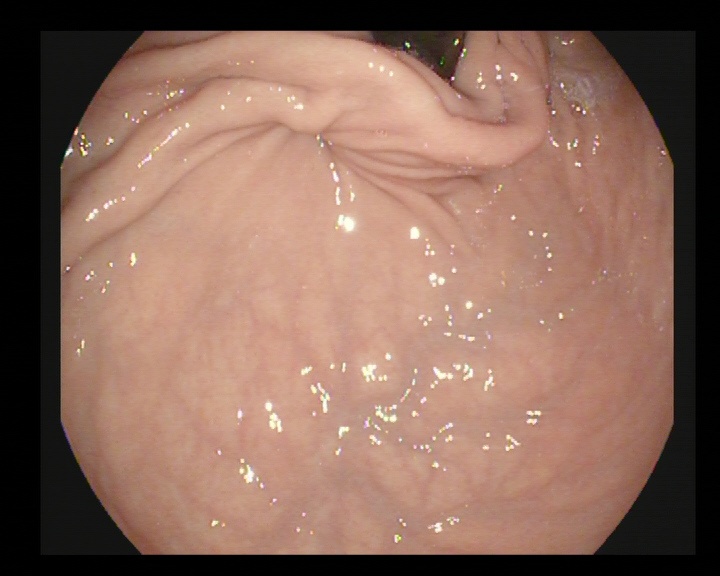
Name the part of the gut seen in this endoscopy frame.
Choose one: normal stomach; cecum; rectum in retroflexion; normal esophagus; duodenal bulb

normal stomach